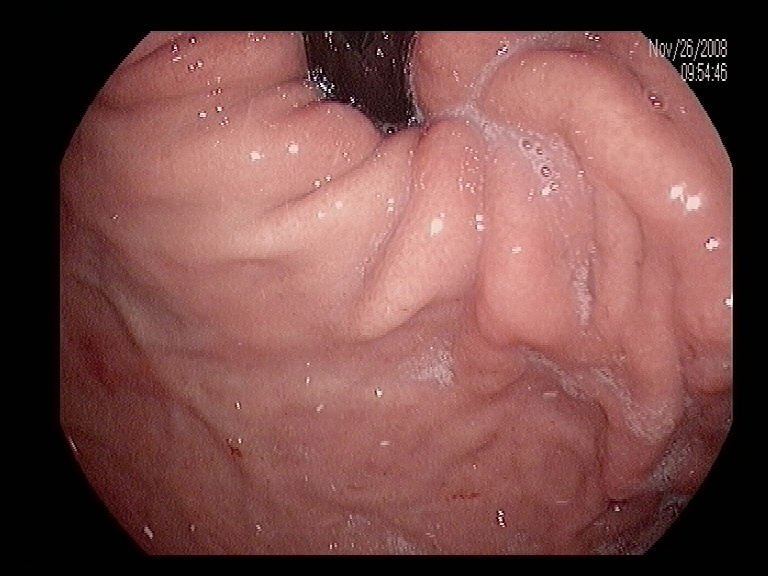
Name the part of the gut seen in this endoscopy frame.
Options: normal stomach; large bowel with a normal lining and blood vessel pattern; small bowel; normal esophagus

normal stomach